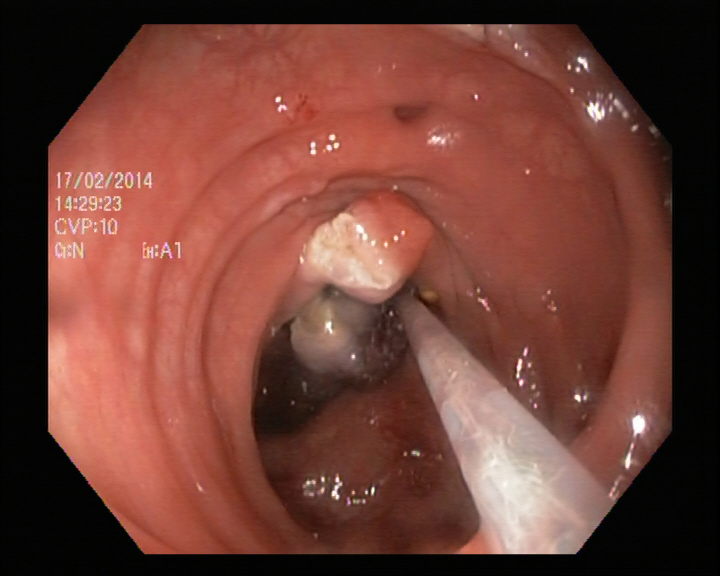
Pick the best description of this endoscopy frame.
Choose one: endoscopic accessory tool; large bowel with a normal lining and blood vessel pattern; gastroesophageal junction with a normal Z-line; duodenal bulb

endoscopic accessory tool